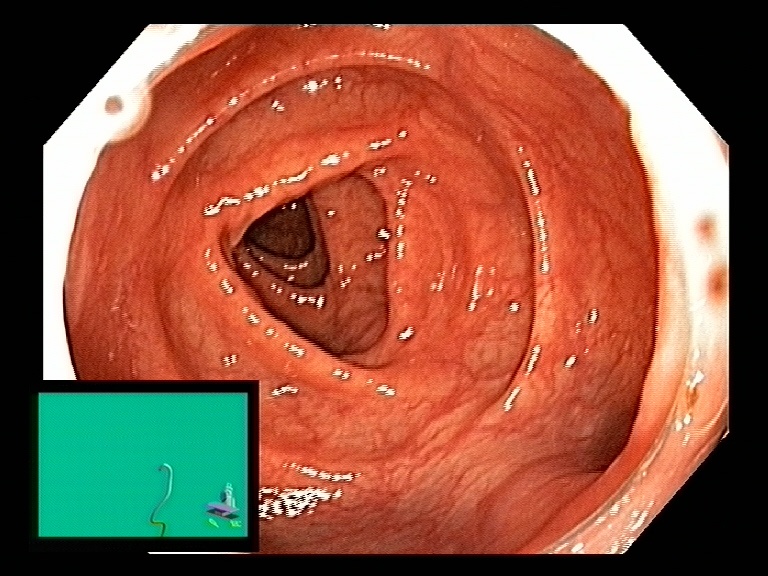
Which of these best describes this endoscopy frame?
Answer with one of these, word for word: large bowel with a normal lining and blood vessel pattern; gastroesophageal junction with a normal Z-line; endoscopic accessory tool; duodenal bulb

large bowel with a normal lining and blood vessel pattern